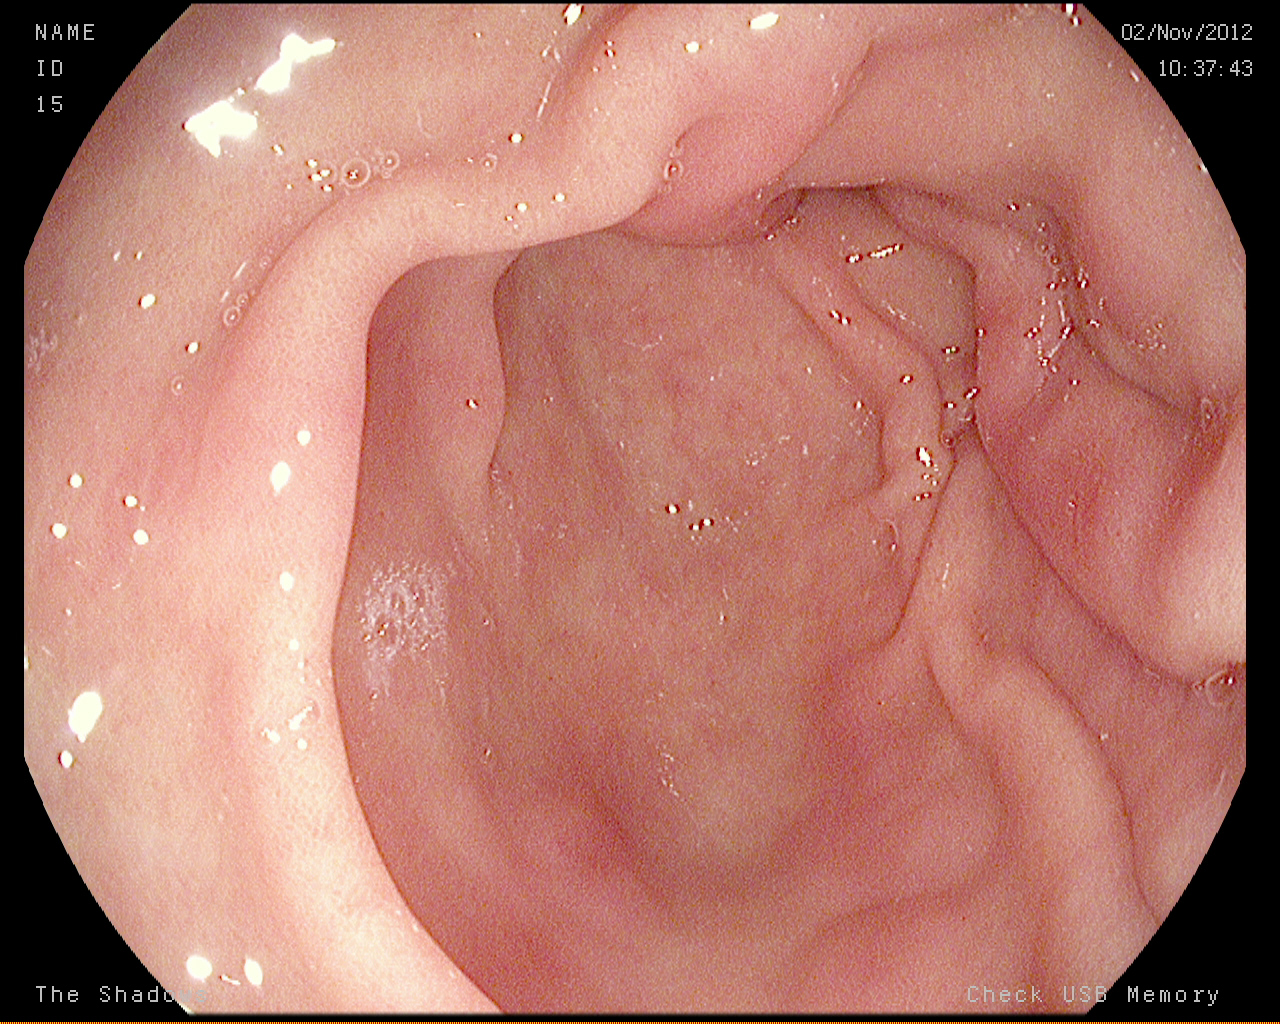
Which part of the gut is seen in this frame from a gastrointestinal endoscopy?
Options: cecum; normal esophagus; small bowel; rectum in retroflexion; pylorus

pylorus